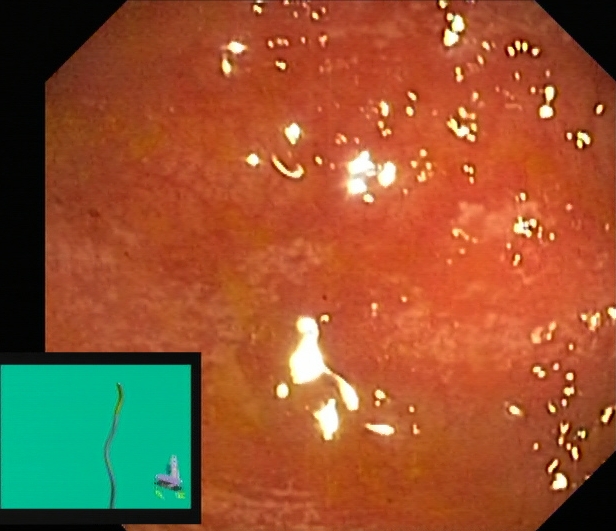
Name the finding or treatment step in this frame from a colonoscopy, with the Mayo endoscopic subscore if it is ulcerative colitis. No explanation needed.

ulcerative colitis, Mayo endoscopic subscore 2